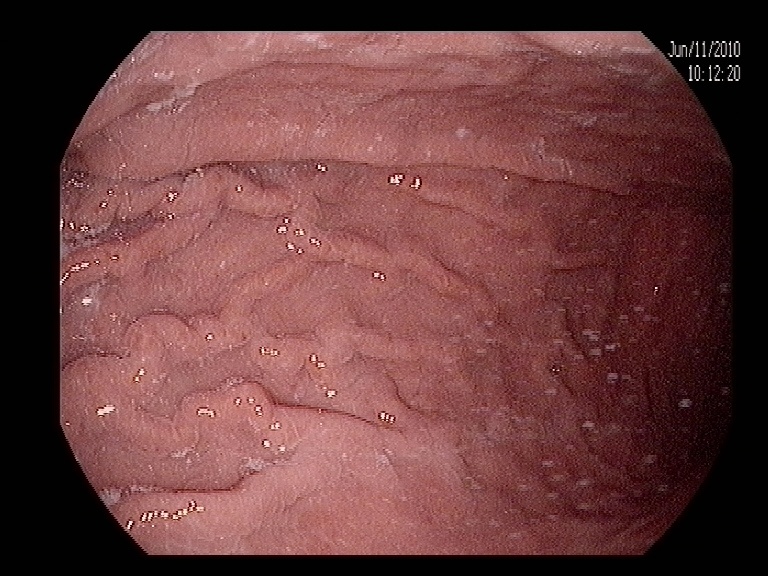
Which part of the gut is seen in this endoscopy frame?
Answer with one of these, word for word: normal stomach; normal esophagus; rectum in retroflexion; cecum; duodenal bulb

normal stomach